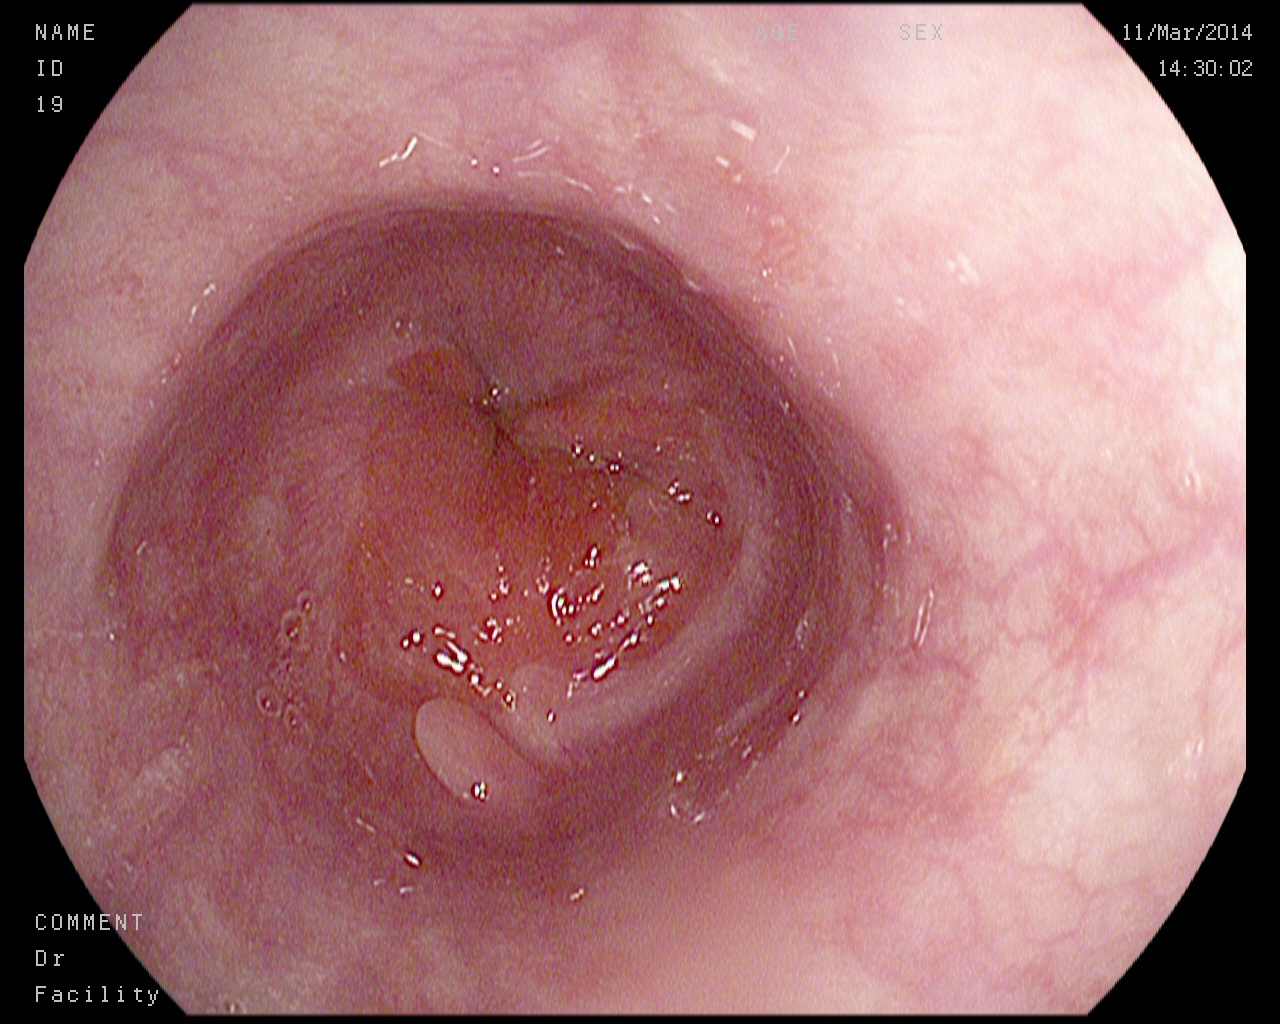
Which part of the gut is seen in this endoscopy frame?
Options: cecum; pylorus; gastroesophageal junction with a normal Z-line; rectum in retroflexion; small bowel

gastroesophageal junction with a normal Z-line